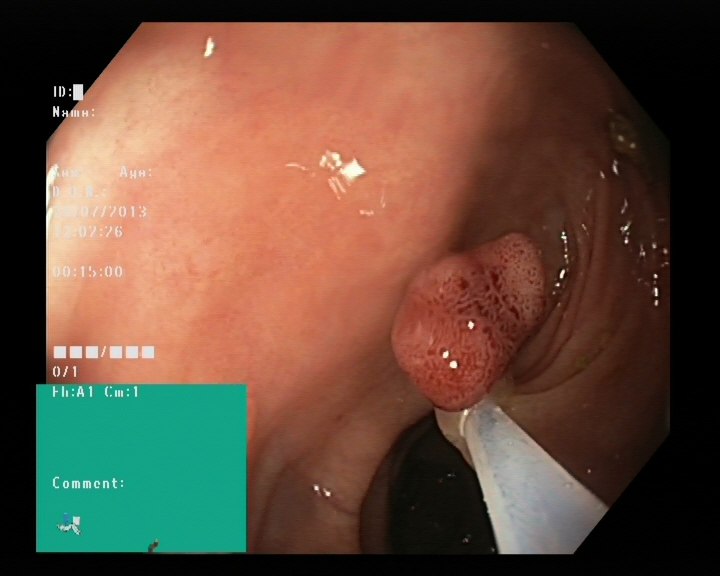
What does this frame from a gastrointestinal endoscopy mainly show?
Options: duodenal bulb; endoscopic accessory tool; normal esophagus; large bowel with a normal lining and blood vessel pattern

endoscopic accessory tool